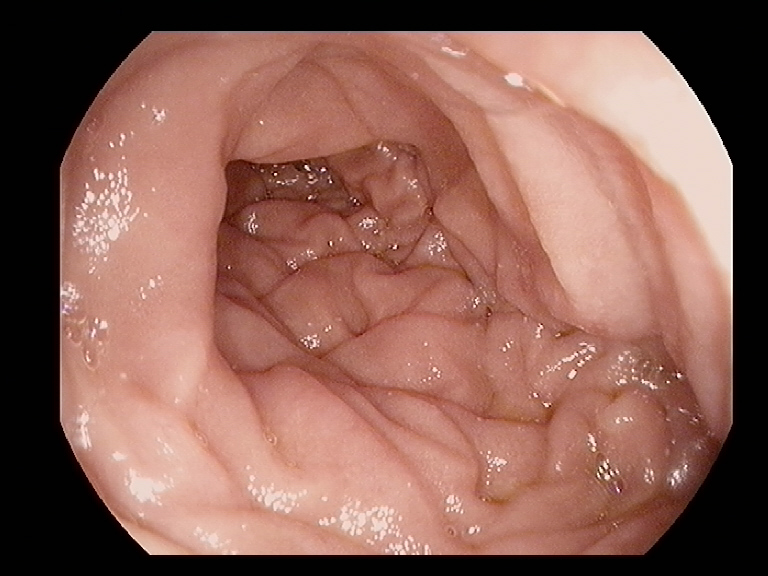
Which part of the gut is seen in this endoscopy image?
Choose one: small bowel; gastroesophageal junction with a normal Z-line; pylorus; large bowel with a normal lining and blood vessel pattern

small bowel